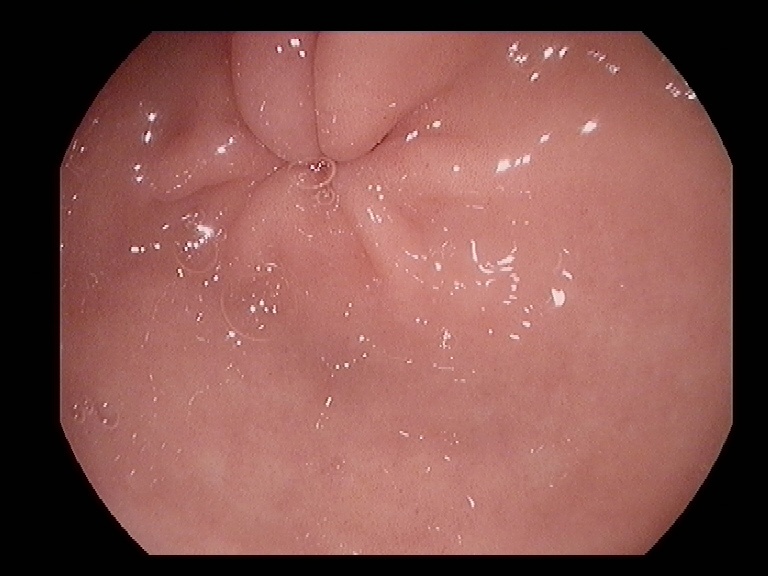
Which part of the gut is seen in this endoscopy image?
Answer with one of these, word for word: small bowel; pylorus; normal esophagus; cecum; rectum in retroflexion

pylorus